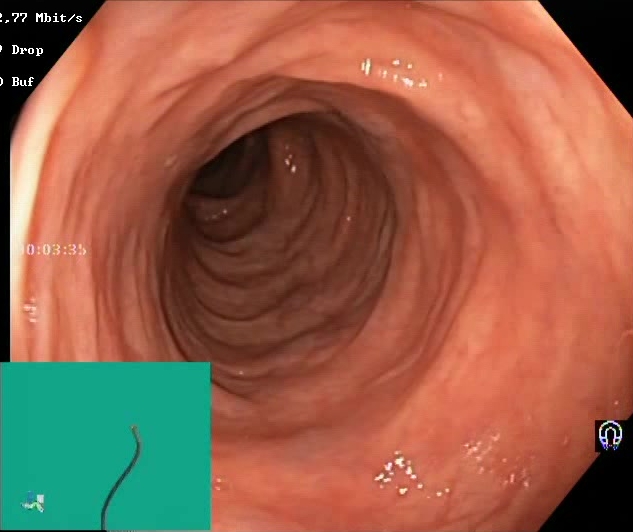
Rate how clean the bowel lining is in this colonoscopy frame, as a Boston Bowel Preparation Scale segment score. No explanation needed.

Boston Bowel Preparation Scale score 2–3 (adequate preparation)